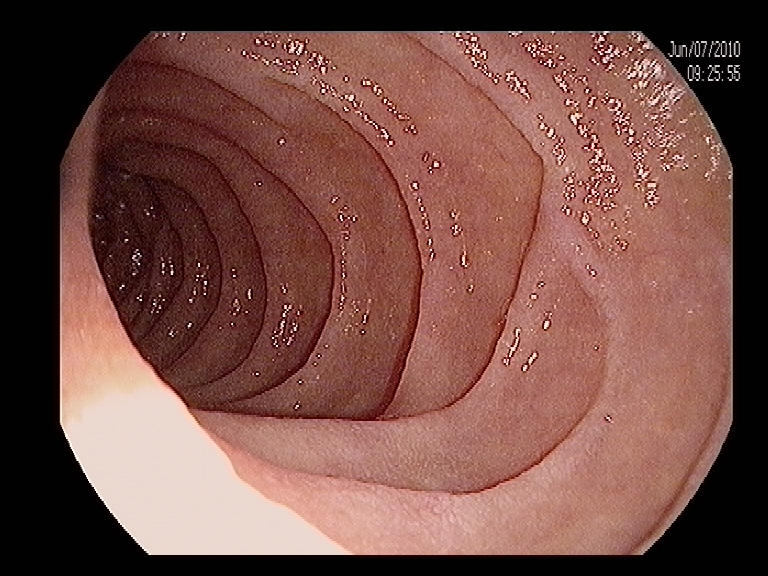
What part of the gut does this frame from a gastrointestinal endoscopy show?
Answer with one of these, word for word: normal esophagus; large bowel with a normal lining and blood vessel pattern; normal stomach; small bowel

small bowel